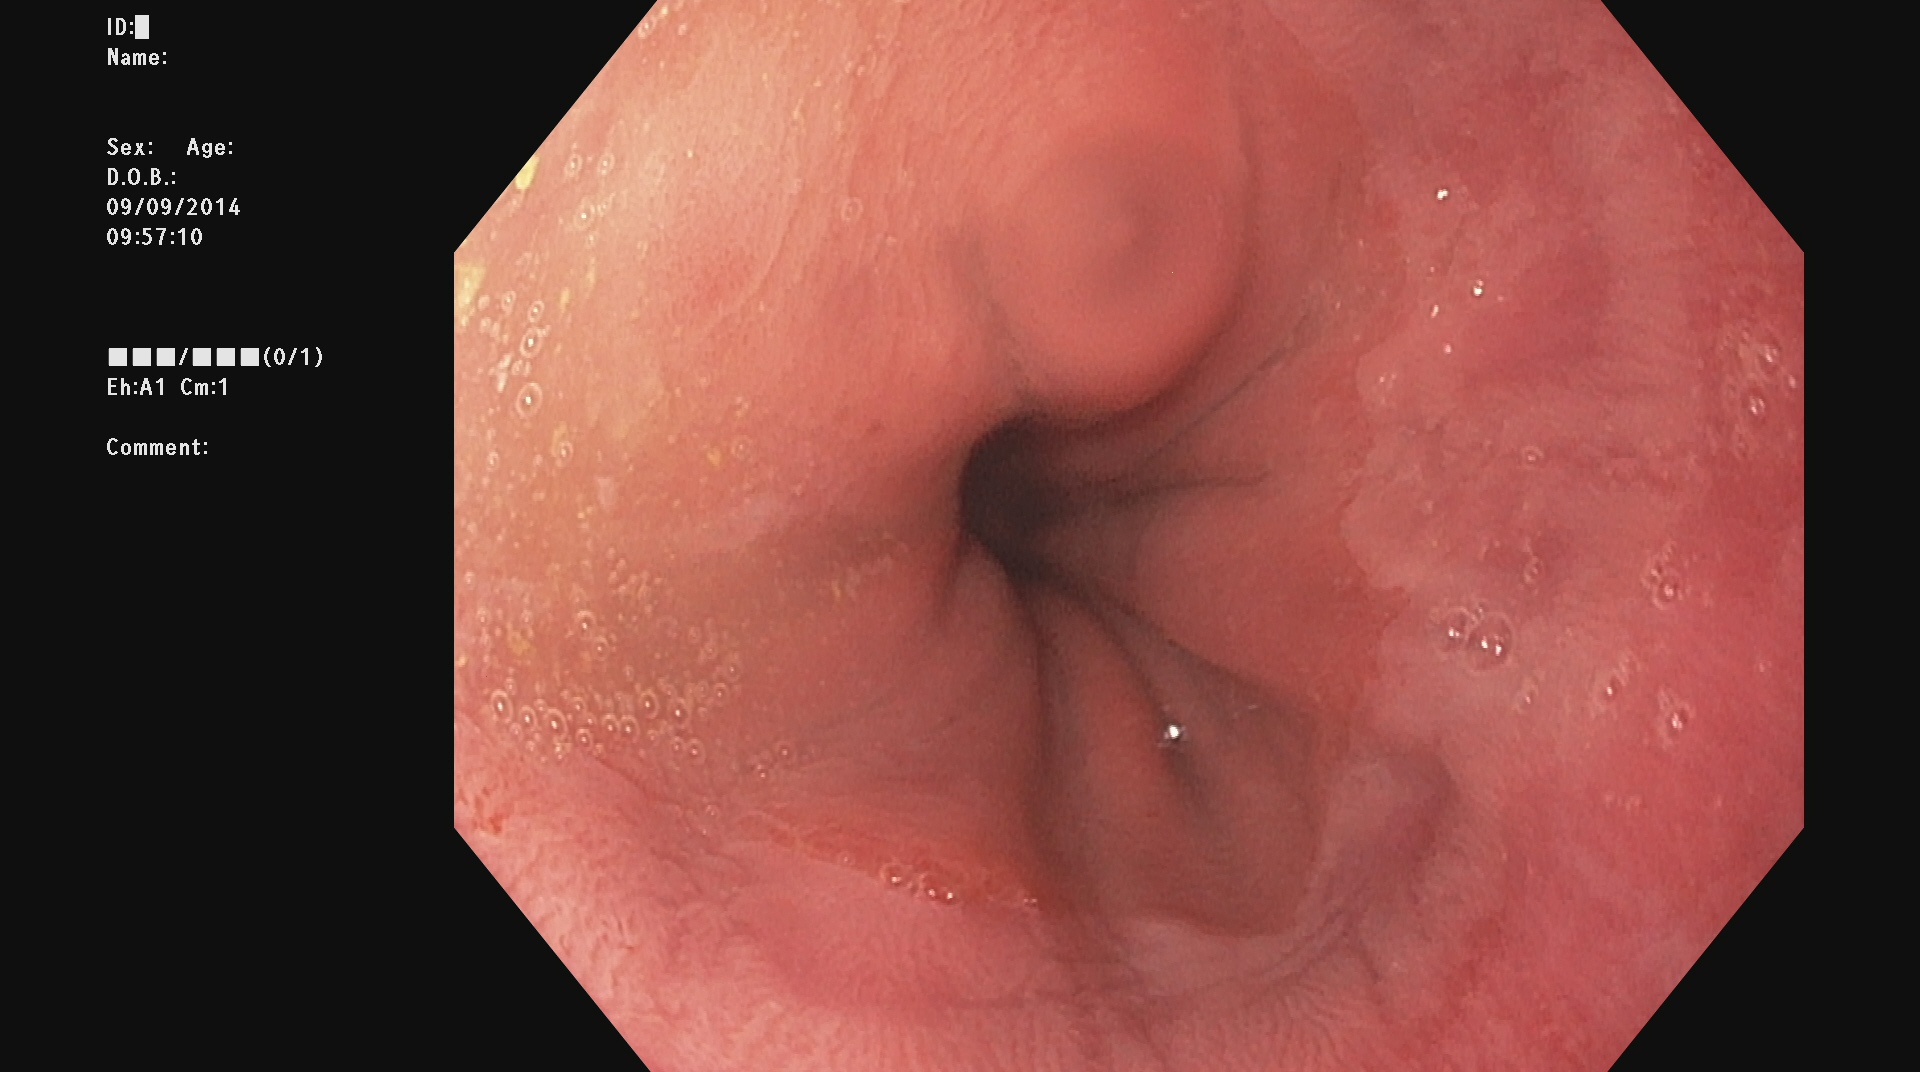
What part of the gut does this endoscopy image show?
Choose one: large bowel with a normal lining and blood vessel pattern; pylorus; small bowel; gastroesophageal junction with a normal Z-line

gastroesophageal junction with a normal Z-line